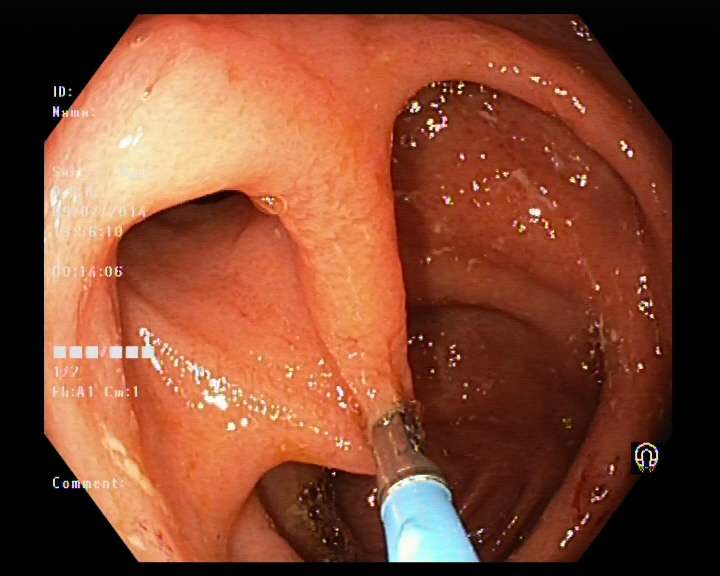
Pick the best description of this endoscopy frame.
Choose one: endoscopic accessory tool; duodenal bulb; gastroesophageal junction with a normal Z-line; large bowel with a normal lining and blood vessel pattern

endoscopic accessory tool